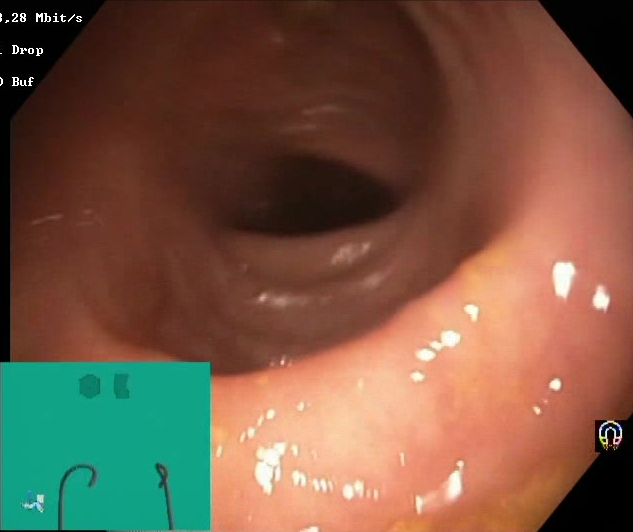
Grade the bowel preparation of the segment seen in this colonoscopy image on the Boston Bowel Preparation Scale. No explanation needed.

Boston Bowel Preparation Scale score 2–3 (adequate preparation)